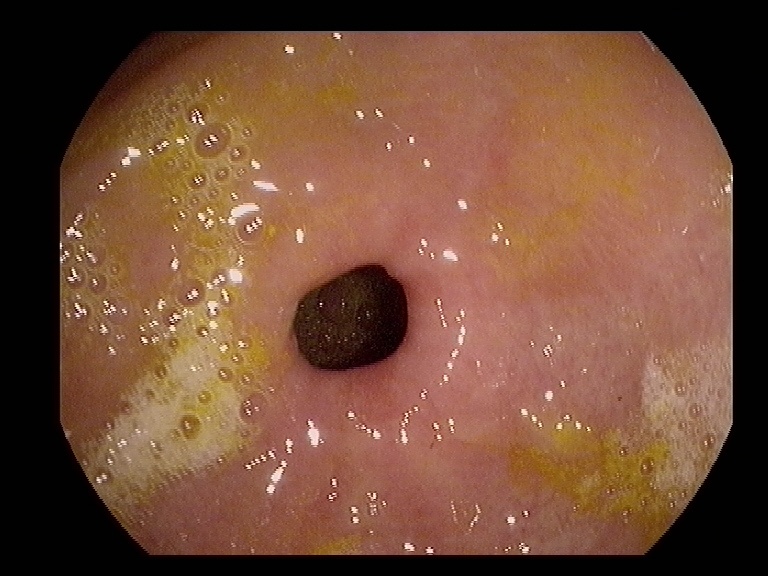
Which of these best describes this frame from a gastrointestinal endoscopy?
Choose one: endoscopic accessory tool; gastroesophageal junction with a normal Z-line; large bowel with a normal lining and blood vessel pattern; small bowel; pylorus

pylorus